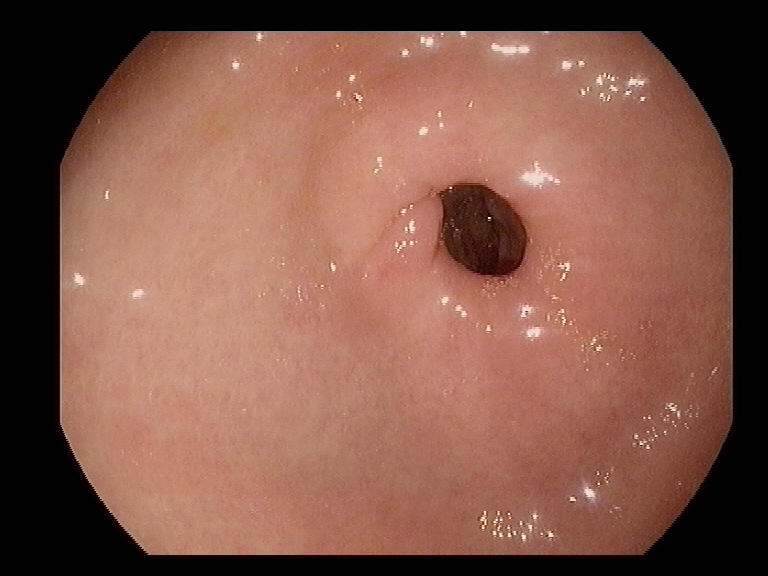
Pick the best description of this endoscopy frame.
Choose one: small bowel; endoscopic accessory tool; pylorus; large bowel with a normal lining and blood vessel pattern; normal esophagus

pylorus